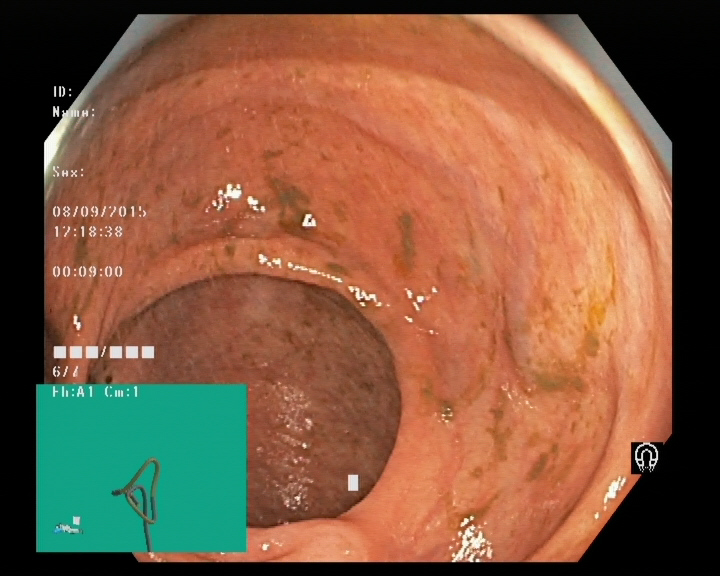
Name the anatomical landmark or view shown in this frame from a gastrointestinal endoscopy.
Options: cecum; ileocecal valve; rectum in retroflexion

ileocecal valve